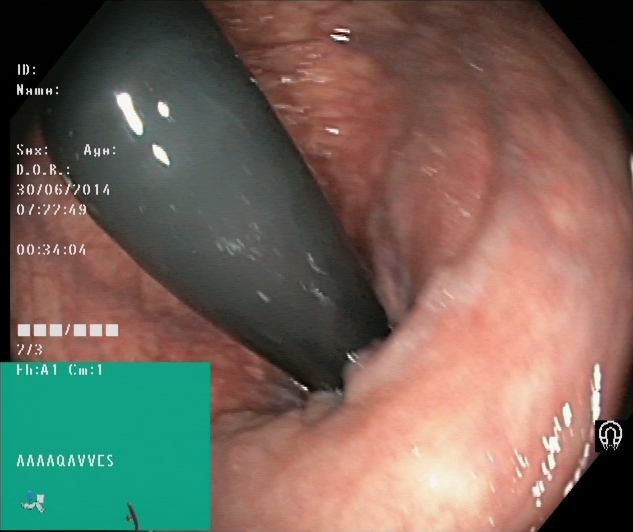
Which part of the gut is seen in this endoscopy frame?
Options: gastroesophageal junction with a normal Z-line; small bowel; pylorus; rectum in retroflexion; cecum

rectum in retroflexion